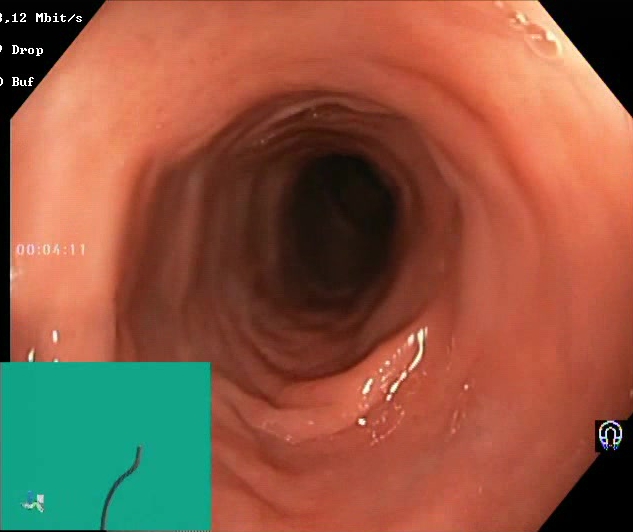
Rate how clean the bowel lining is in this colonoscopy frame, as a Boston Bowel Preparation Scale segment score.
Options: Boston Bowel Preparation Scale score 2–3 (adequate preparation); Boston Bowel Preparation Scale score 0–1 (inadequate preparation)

Boston Bowel Preparation Scale score 2–3 (adequate preparation)